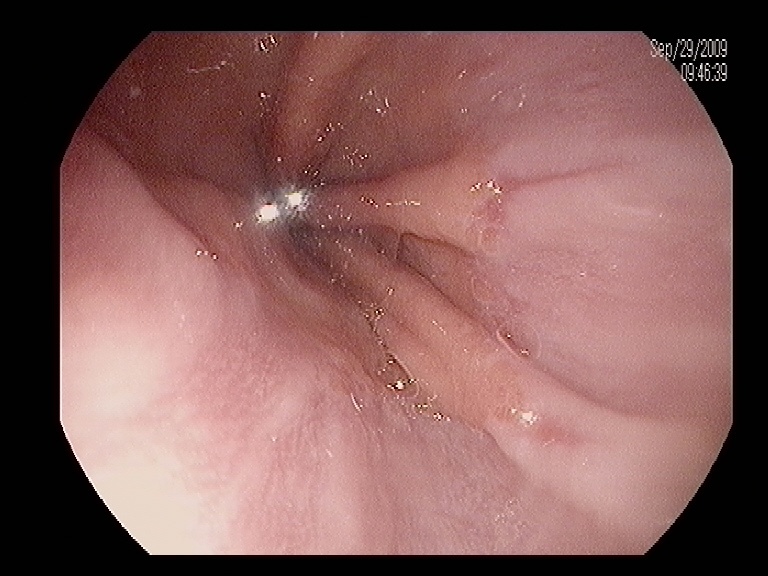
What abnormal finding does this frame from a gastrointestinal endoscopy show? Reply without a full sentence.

esophagitis